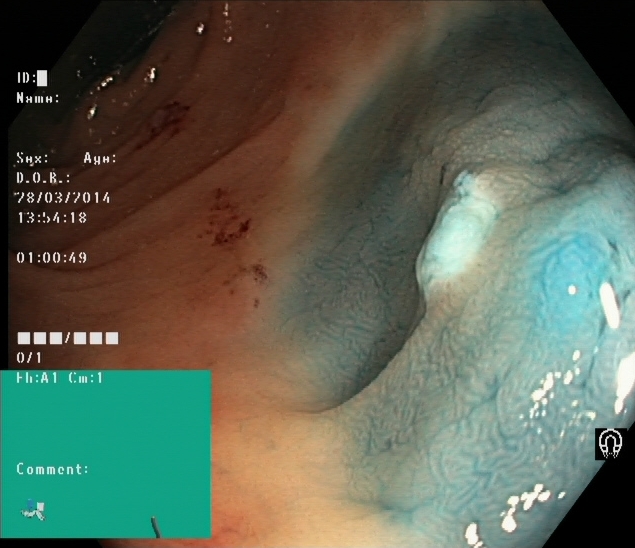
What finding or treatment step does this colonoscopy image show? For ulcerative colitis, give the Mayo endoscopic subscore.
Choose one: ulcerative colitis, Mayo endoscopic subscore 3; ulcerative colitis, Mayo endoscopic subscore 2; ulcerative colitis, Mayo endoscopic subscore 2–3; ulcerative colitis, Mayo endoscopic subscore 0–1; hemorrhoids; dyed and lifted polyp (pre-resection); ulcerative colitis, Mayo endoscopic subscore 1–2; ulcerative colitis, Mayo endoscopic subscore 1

dyed and lifted polyp (pre-resection)